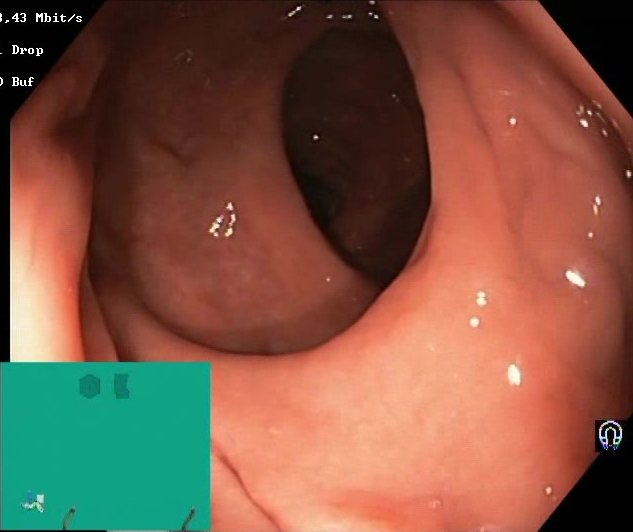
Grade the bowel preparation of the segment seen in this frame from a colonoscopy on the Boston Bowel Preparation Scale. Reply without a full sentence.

Boston Bowel Preparation Scale score 2–3 (adequate preparation)